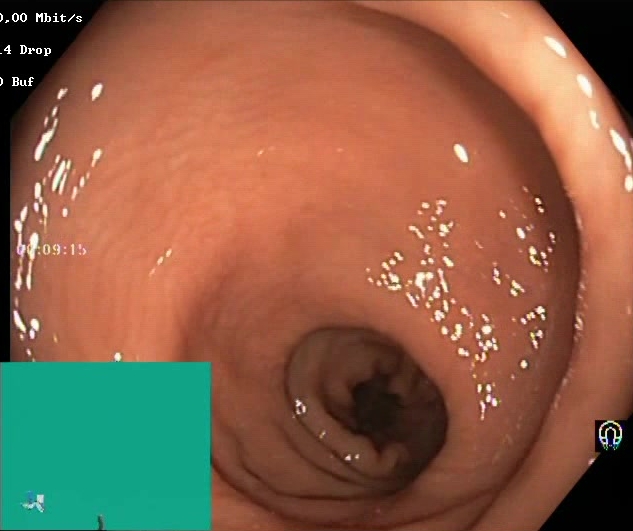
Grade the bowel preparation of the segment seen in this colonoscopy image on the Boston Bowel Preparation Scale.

Boston Bowel Preparation Scale score 2–3 (adequate preparation)